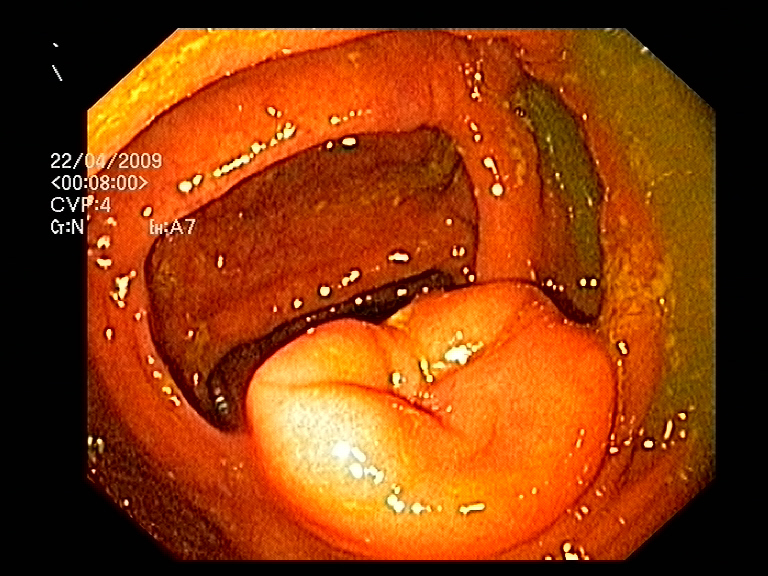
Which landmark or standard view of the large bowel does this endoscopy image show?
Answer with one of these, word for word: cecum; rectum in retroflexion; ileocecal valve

ileocecal valve